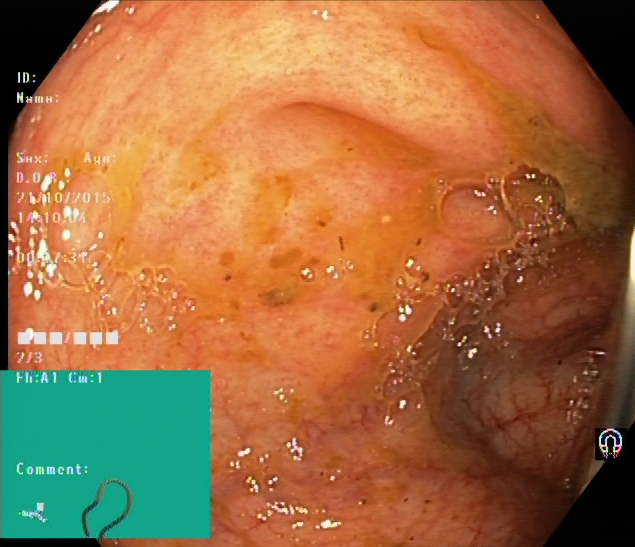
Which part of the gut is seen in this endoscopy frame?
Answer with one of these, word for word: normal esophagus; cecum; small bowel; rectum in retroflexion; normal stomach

cecum